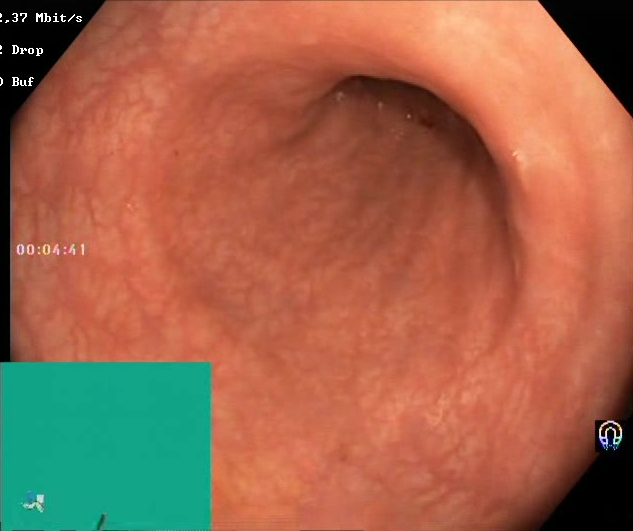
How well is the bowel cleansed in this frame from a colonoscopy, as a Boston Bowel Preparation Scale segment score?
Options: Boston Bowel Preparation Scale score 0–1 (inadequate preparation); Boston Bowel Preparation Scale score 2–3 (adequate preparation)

Boston Bowel Preparation Scale score 2–3 (adequate preparation)